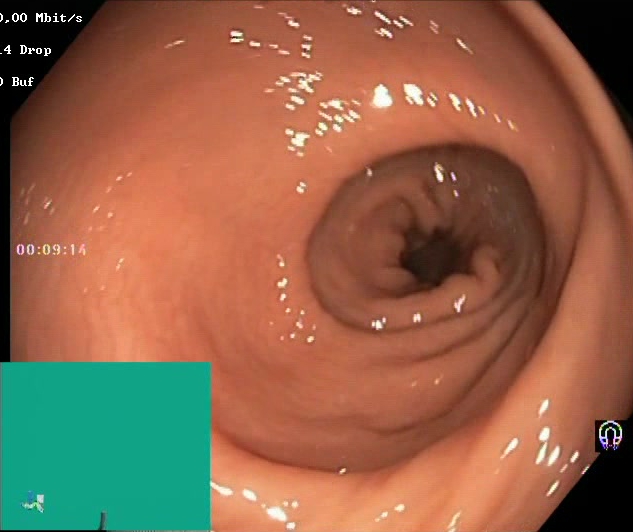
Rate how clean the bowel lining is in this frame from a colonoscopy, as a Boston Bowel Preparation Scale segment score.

Boston Bowel Preparation Scale score 2–3 (adequate preparation)